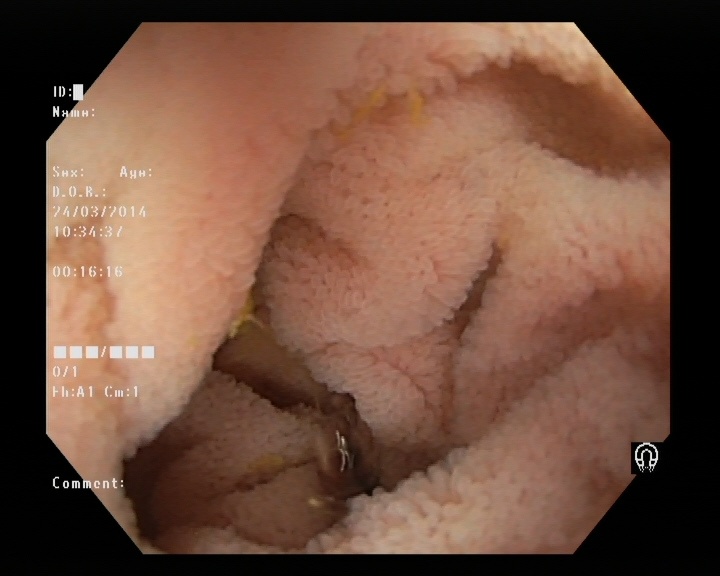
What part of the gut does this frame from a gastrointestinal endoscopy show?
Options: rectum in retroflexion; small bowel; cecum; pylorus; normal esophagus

small bowel